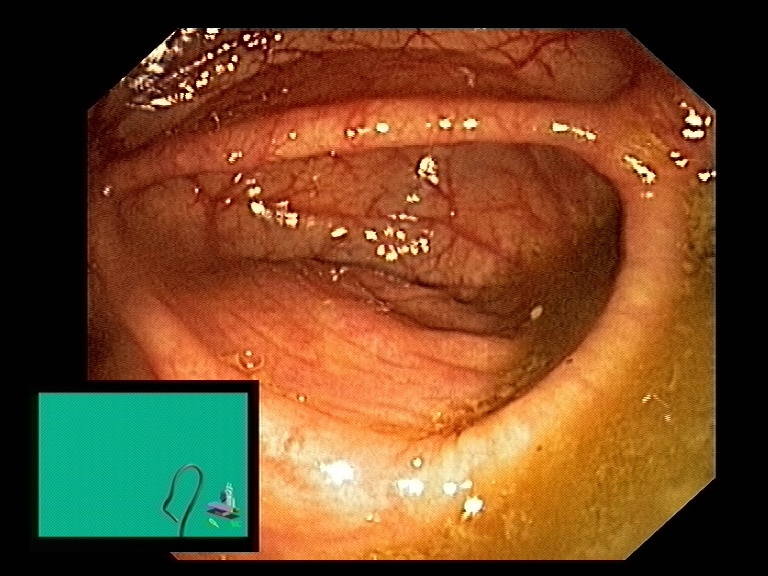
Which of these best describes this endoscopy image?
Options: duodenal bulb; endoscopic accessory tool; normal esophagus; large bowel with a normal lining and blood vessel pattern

large bowel with a normal lining and blood vessel pattern